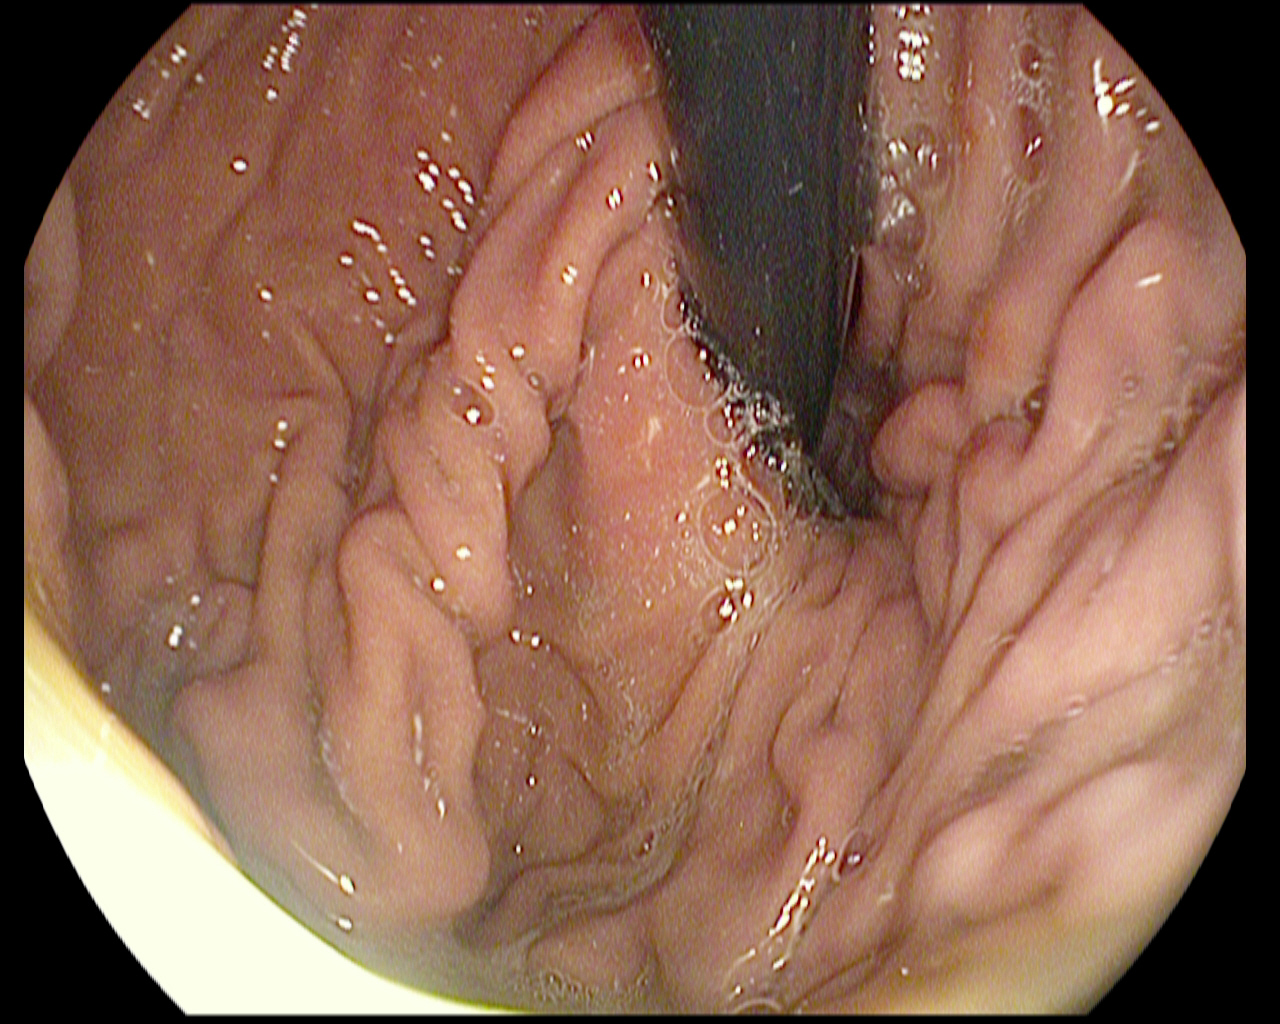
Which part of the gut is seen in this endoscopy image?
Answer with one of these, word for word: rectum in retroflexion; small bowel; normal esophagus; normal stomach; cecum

normal stomach